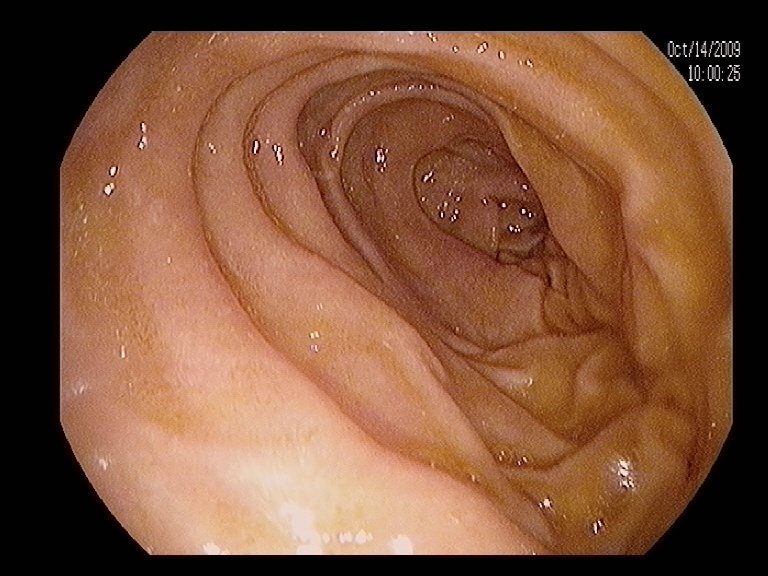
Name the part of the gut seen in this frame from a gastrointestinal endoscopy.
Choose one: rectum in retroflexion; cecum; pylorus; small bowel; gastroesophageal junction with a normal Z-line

small bowel